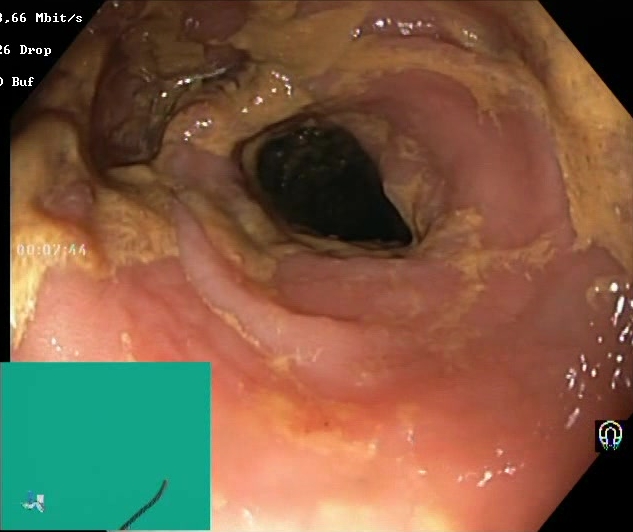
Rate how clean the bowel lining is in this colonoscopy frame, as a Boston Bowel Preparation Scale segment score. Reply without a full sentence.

Boston Bowel Preparation Scale score 0–1 (inadequate preparation)